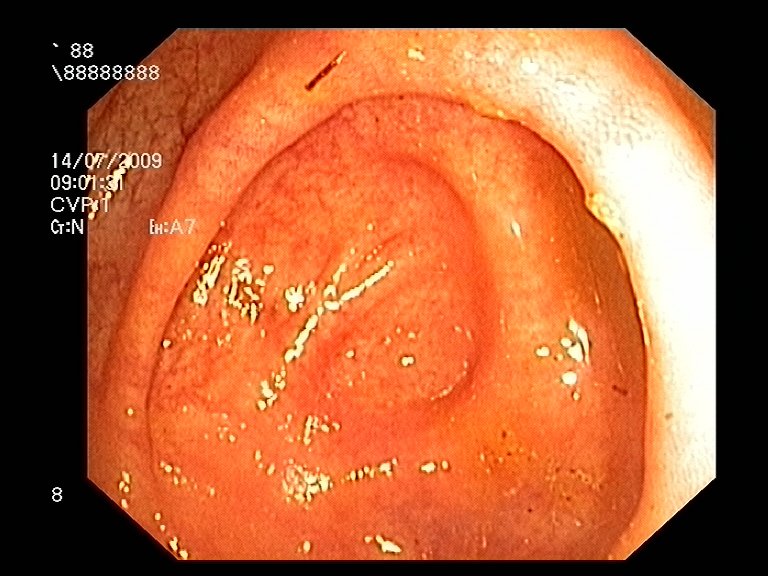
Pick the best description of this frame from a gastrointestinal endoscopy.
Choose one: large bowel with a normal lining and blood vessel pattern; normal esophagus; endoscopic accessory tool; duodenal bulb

large bowel with a normal lining and blood vessel pattern